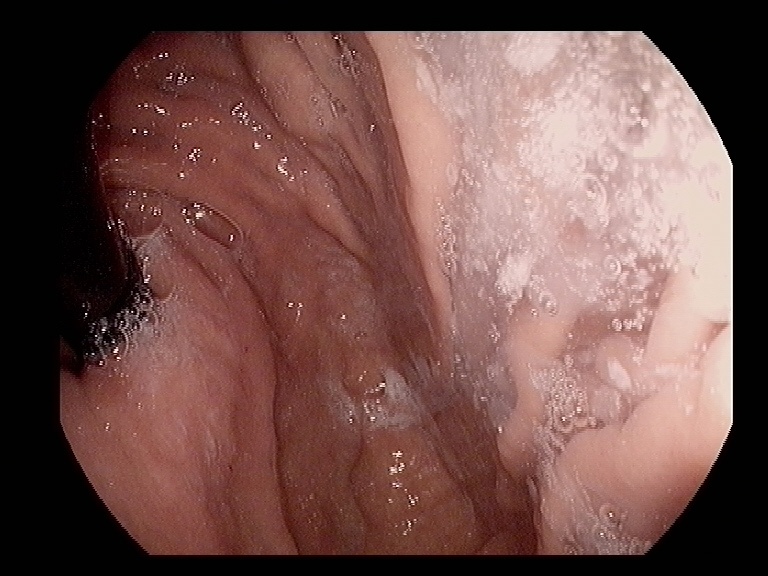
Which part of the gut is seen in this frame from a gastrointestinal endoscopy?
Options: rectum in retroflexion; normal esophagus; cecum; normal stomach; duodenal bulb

normal stomach